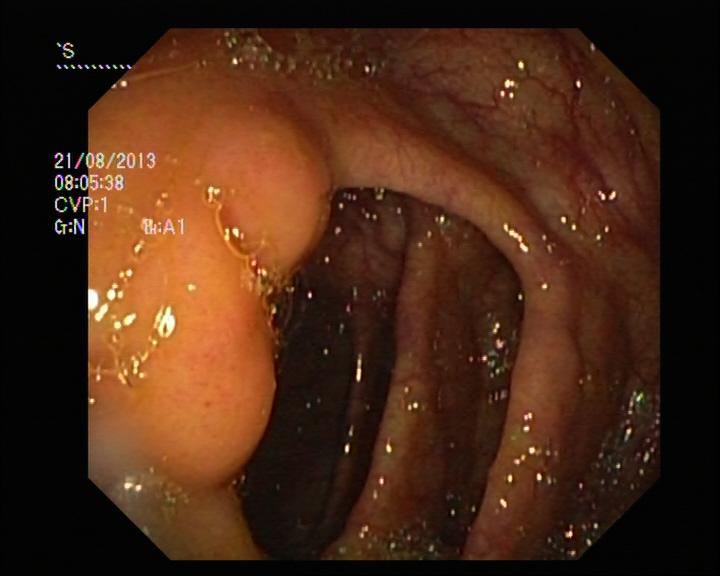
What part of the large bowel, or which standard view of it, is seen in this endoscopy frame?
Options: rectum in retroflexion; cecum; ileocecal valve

ileocecal valve